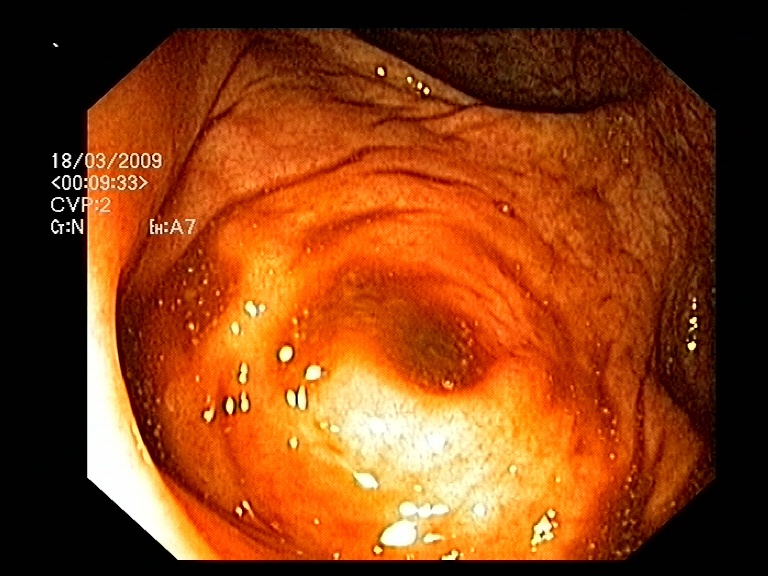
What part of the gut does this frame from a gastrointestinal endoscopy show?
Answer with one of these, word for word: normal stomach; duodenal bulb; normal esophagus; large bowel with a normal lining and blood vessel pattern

large bowel with a normal lining and blood vessel pattern